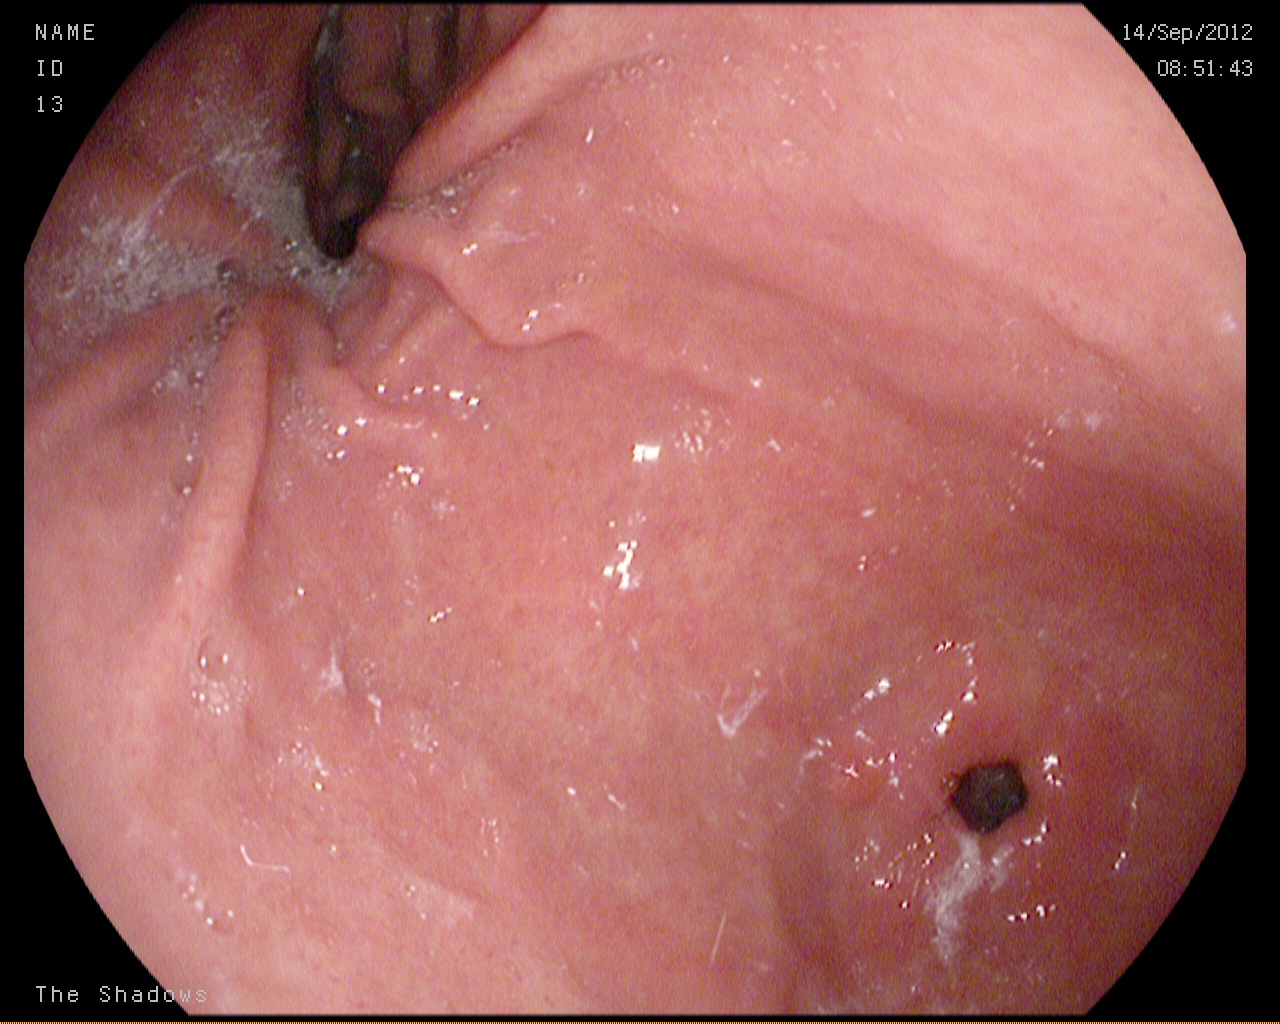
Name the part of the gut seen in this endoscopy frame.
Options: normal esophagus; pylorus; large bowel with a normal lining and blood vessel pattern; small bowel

pylorus